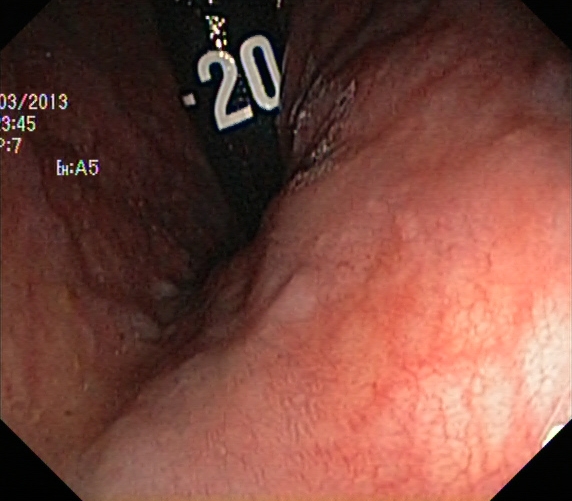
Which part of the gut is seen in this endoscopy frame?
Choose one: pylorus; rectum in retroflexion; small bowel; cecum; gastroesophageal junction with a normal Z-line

rectum in retroflexion